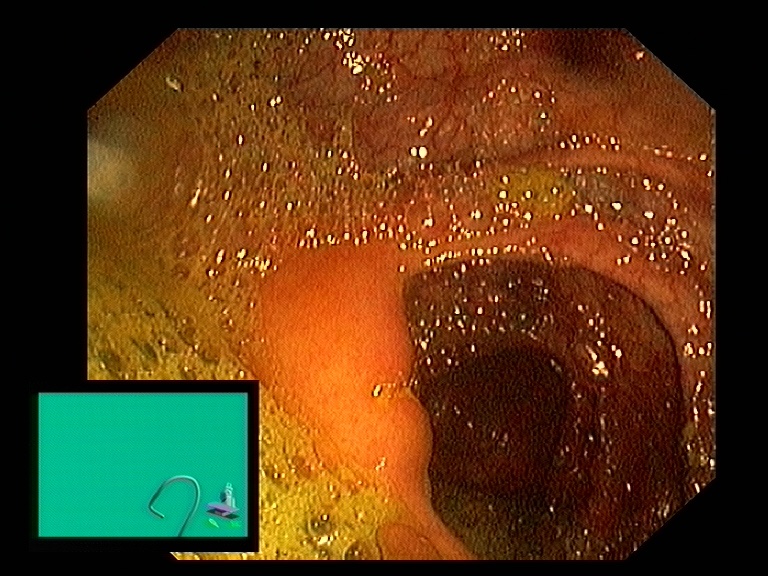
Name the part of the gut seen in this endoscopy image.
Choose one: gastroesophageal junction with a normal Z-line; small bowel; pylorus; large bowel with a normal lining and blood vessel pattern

large bowel with a normal lining and blood vessel pattern